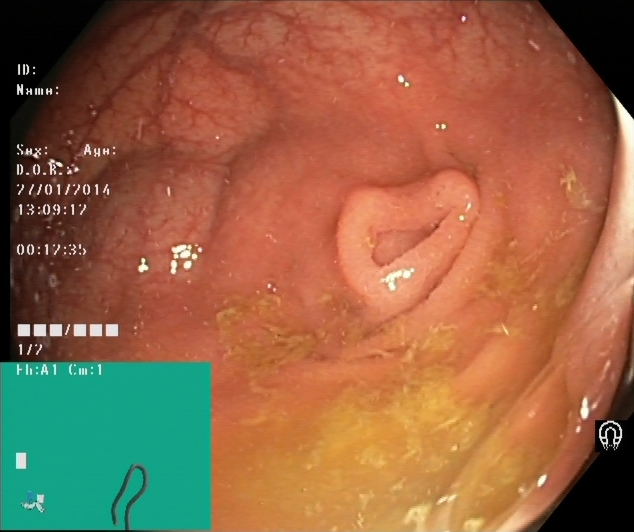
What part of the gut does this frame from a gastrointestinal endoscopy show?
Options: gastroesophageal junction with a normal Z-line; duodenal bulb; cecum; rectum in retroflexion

cecum